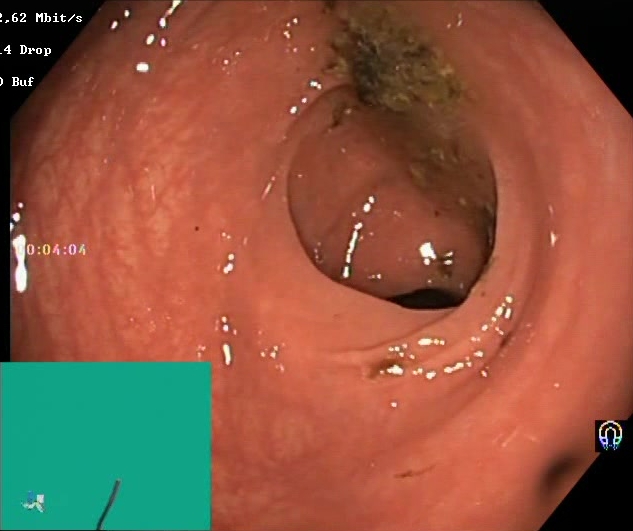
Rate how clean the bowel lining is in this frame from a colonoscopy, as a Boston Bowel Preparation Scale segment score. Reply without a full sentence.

Boston Bowel Preparation Scale score 0–1 (inadequate preparation)